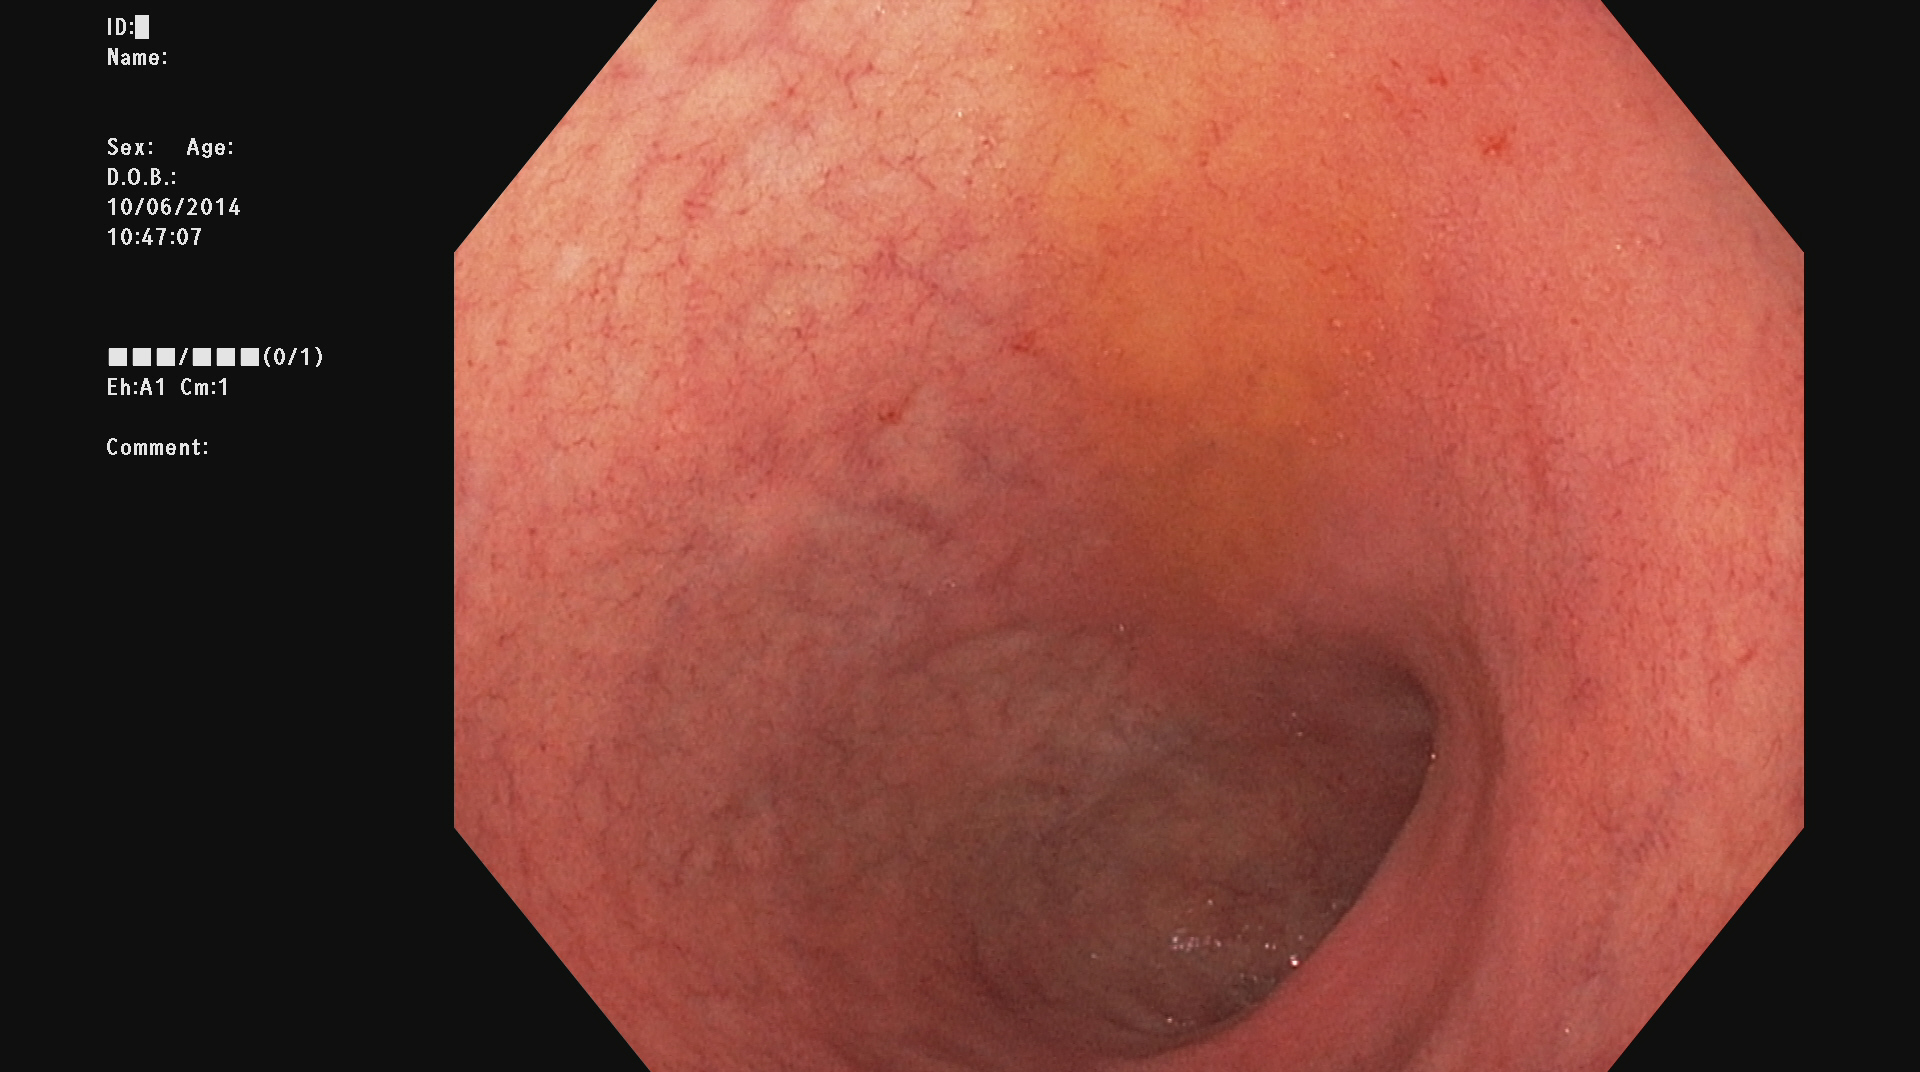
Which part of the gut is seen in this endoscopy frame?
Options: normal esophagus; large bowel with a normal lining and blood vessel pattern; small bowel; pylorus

large bowel with a normal lining and blood vessel pattern